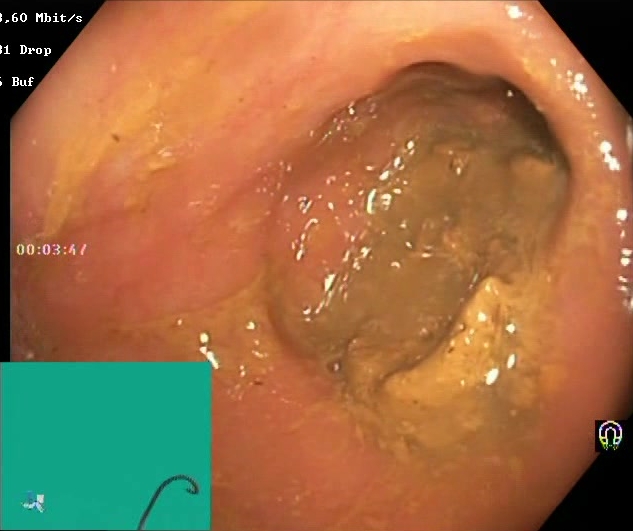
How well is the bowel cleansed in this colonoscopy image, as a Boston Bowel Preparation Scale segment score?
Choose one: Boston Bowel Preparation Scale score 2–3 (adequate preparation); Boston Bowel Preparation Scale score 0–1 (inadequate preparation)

Boston Bowel Preparation Scale score 0–1 (inadequate preparation)